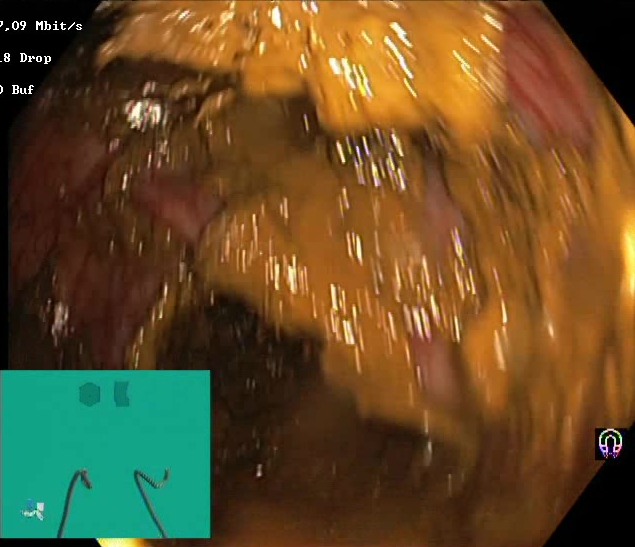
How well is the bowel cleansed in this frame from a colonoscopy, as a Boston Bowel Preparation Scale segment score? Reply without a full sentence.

Boston Bowel Preparation Scale score 0–1 (inadequate preparation)